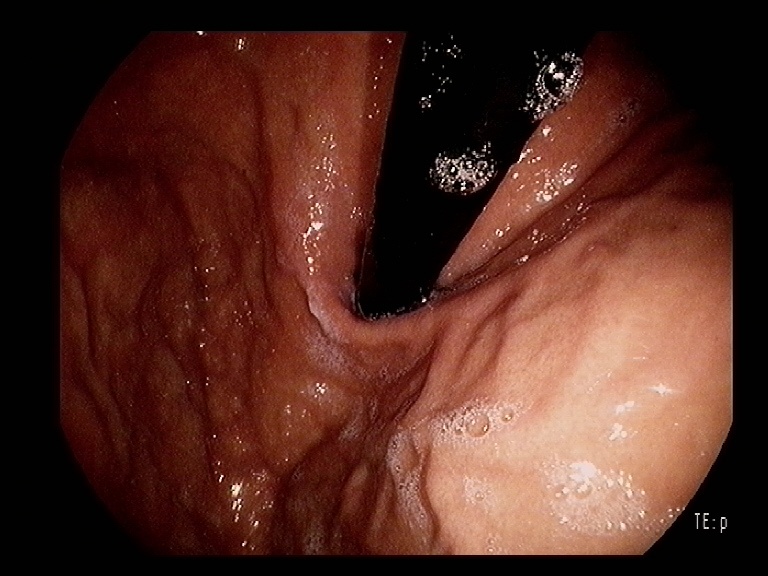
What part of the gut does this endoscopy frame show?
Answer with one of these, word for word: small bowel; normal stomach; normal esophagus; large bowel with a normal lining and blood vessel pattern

normal stomach